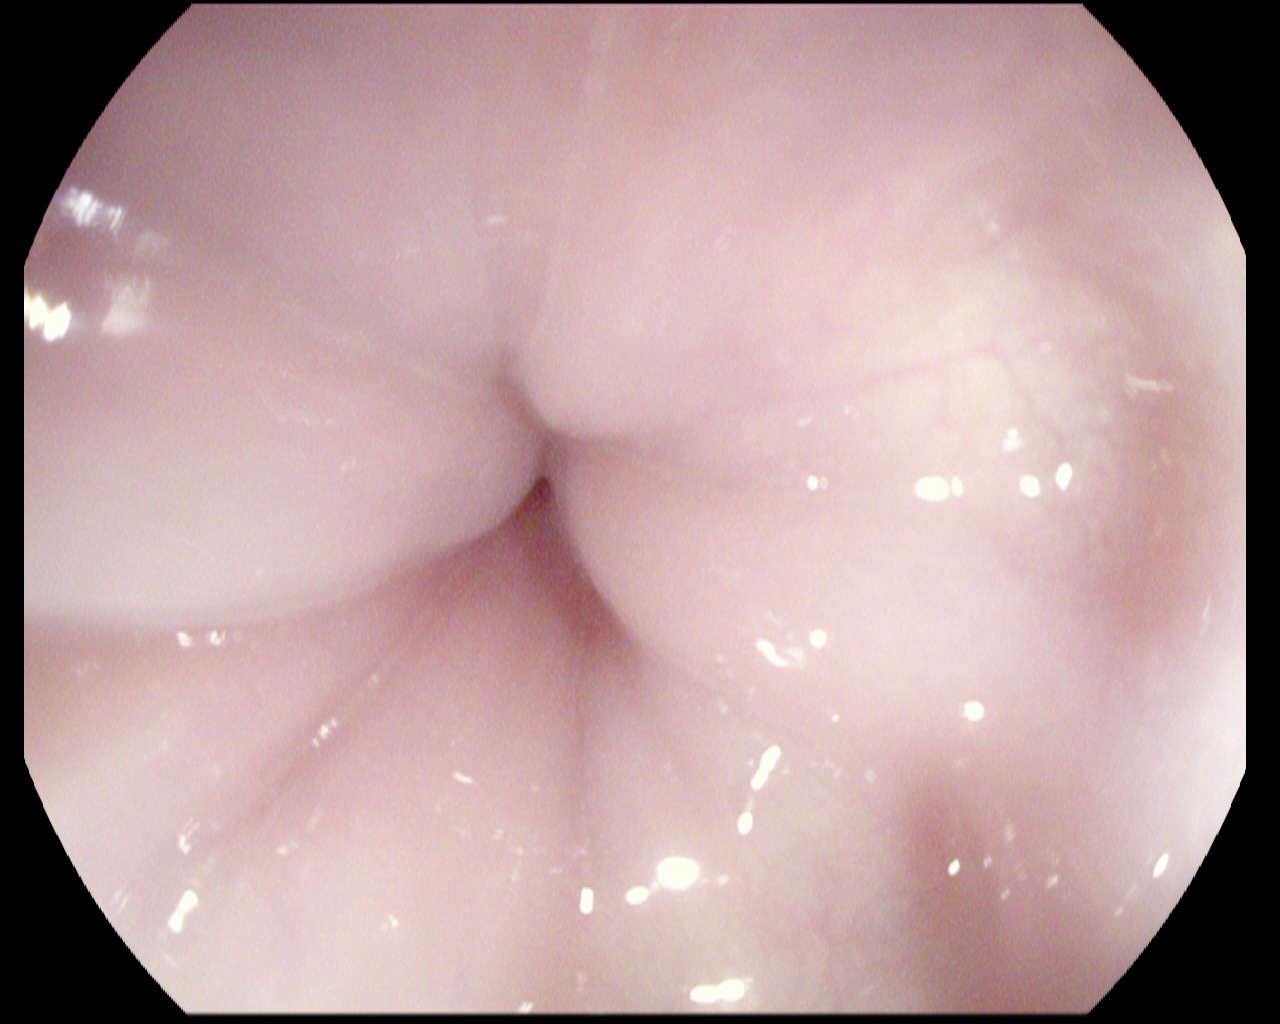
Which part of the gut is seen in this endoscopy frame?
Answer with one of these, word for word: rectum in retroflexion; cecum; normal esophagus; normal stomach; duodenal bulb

normal esophagus